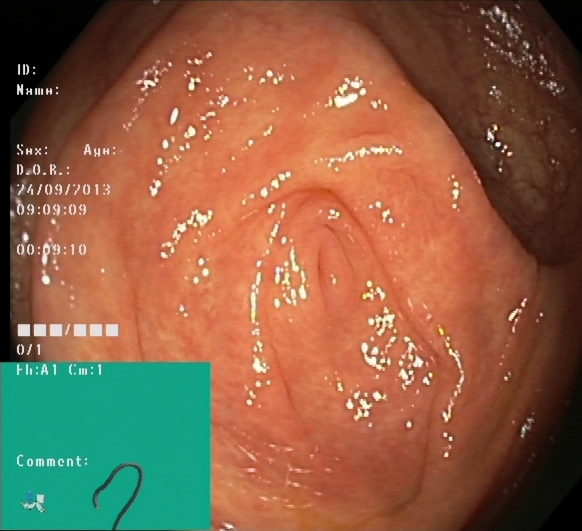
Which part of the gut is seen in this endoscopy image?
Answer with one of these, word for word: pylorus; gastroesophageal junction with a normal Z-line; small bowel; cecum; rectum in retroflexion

cecum